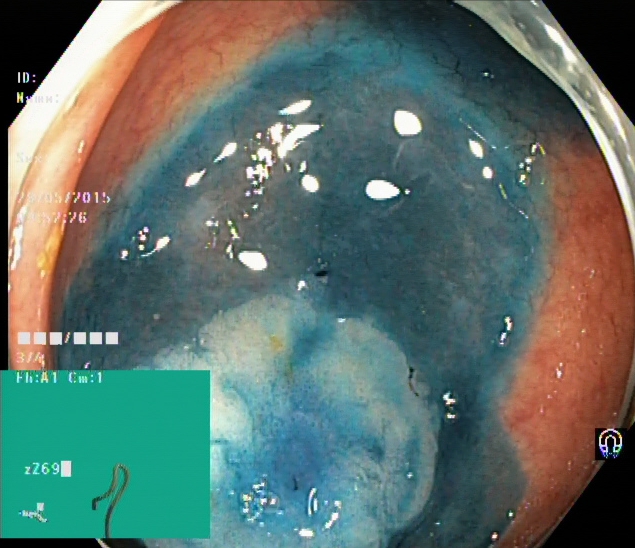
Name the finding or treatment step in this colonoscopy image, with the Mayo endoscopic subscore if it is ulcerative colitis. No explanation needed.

dyed and lifted polyp (pre-resection)